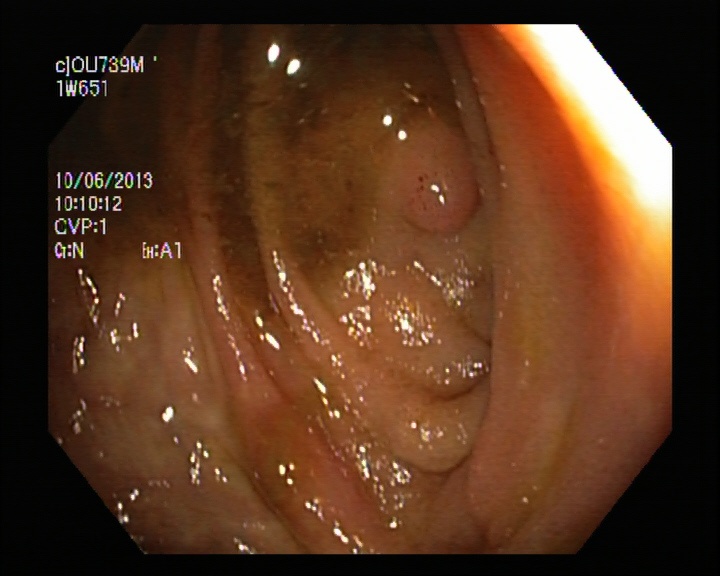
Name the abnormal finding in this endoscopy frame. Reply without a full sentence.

colon polyp